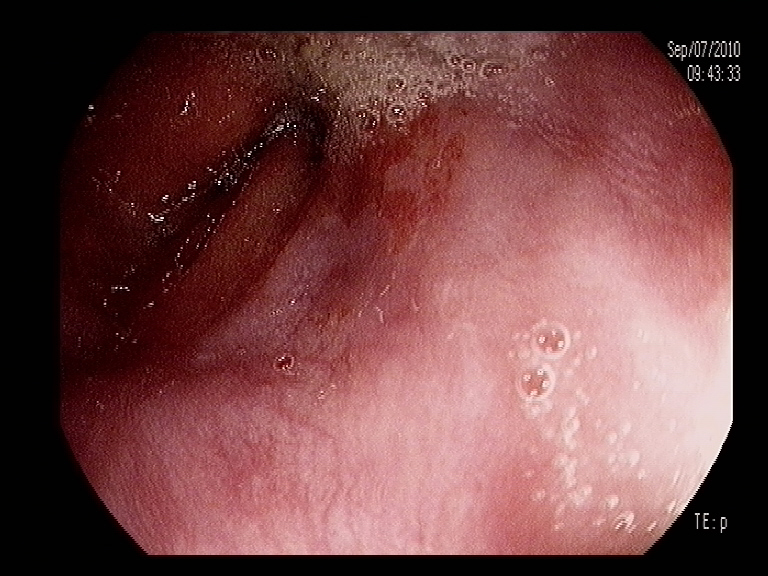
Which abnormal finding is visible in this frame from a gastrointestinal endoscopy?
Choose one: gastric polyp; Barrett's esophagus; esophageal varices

Barrett's esophagus